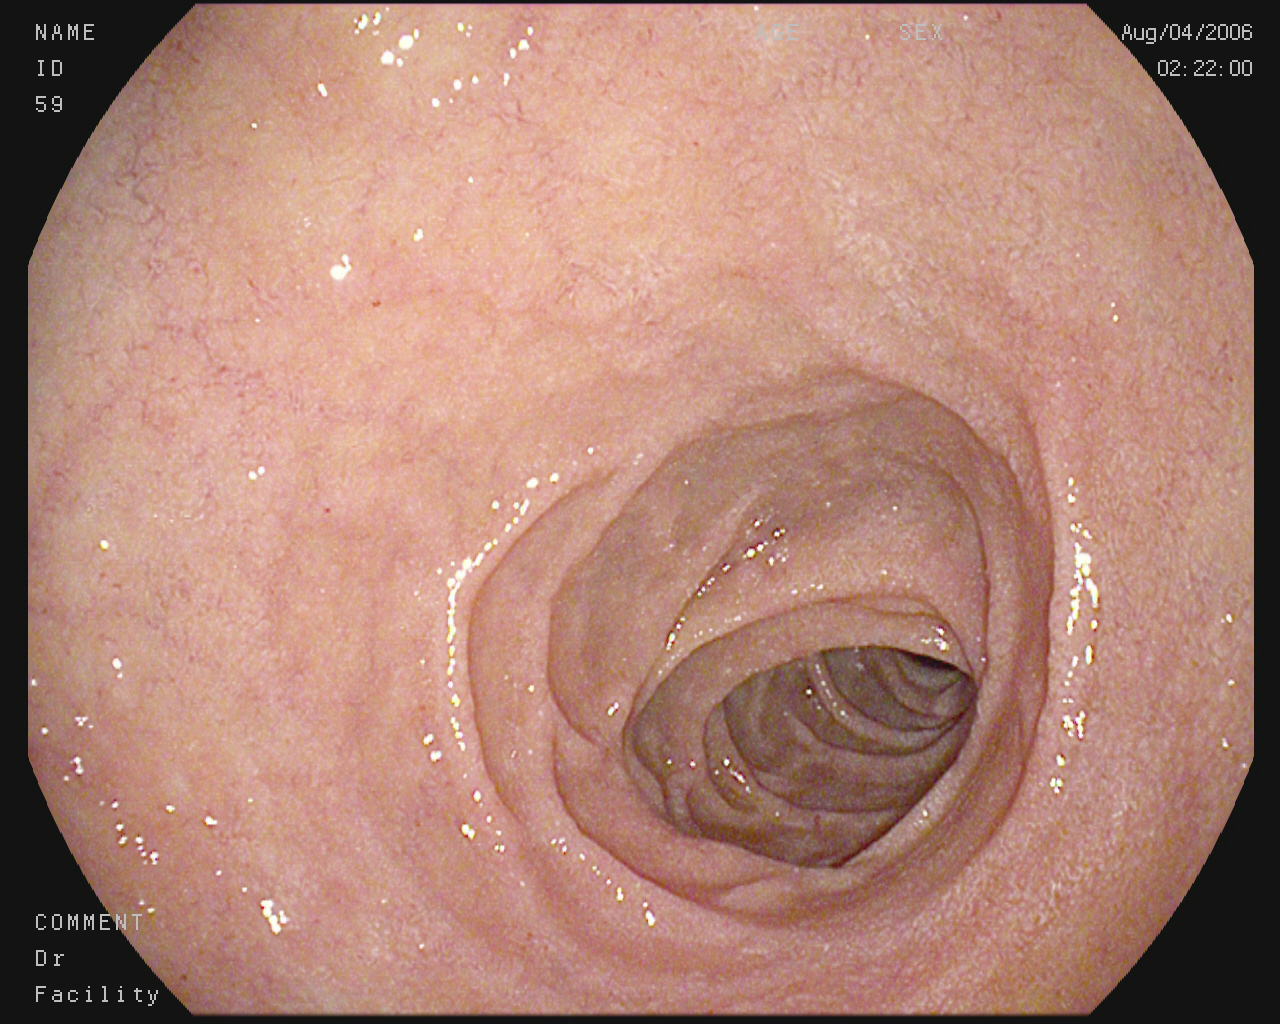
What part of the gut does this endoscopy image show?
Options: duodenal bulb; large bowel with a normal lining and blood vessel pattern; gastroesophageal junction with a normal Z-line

duodenal bulb